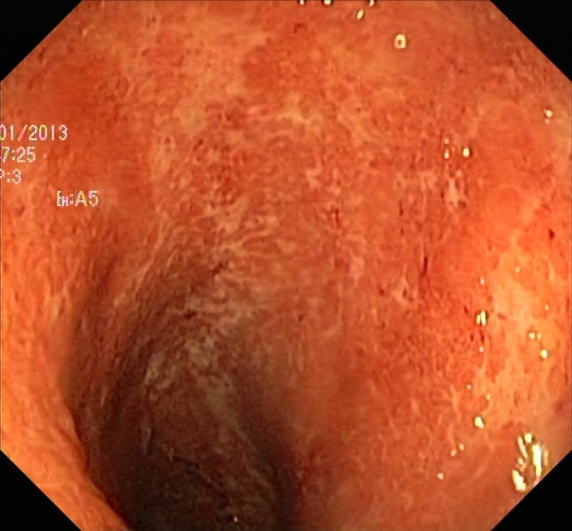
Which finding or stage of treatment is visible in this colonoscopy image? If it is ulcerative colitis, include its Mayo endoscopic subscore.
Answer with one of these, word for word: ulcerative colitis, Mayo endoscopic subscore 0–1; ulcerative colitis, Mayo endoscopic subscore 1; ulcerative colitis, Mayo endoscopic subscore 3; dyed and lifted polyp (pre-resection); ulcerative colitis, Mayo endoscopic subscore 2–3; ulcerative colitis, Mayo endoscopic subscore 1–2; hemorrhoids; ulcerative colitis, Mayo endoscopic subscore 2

ulcerative colitis, Mayo endoscopic subscore 2–3